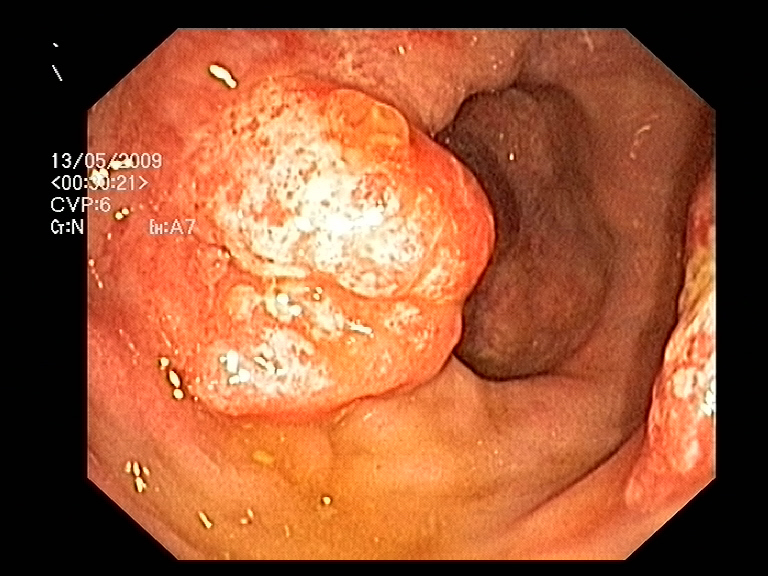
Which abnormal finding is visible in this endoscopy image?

colon polyp